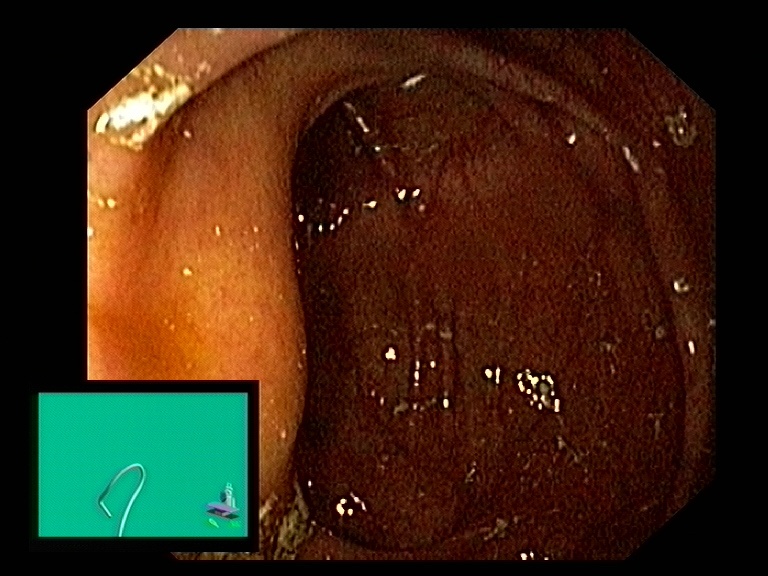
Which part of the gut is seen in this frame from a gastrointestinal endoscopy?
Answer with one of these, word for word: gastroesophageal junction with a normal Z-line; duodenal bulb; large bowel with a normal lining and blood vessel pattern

large bowel with a normal lining and blood vessel pattern